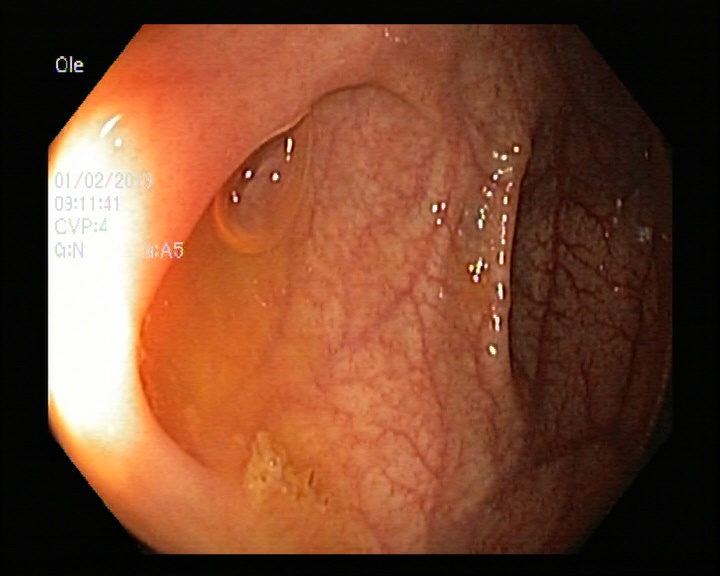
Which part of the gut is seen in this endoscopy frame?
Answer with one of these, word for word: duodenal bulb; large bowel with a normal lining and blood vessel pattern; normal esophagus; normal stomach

large bowel with a normal lining and blood vessel pattern